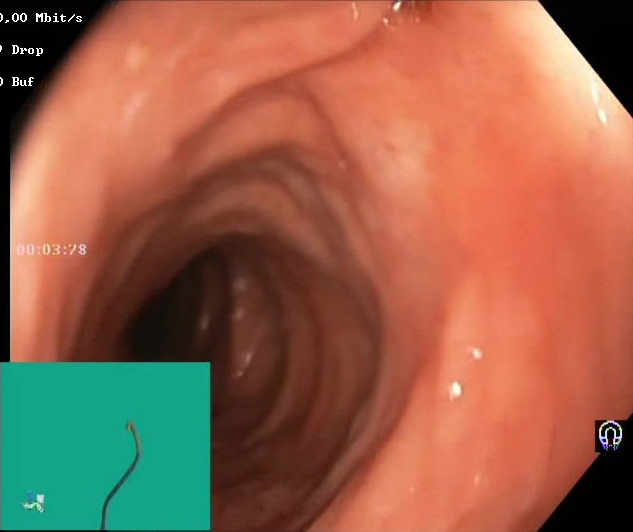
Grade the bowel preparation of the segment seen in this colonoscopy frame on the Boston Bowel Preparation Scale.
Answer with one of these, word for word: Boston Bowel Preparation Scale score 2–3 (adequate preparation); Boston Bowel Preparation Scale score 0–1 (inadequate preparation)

Boston Bowel Preparation Scale score 2–3 (adequate preparation)